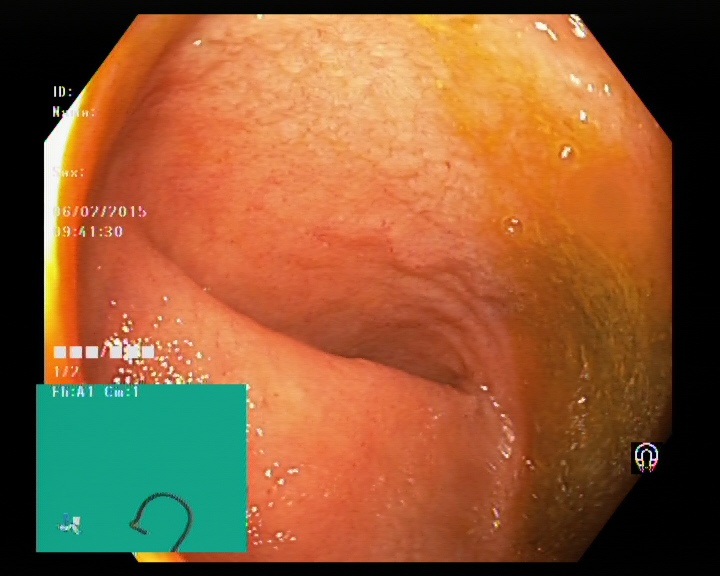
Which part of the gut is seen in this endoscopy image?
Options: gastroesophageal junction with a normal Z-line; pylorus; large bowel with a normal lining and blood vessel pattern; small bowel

large bowel with a normal lining and blood vessel pattern